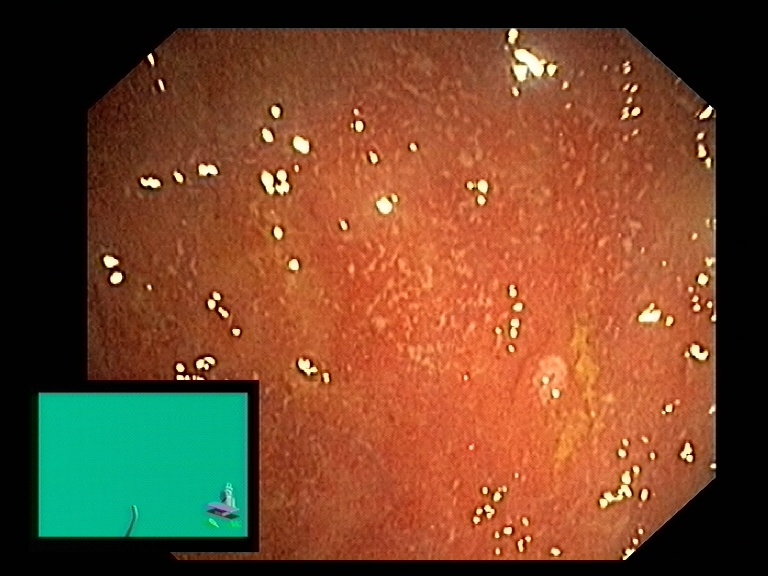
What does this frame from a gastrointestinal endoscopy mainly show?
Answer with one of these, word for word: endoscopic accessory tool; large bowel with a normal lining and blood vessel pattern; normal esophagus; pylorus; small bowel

large bowel with a normal lining and blood vessel pattern